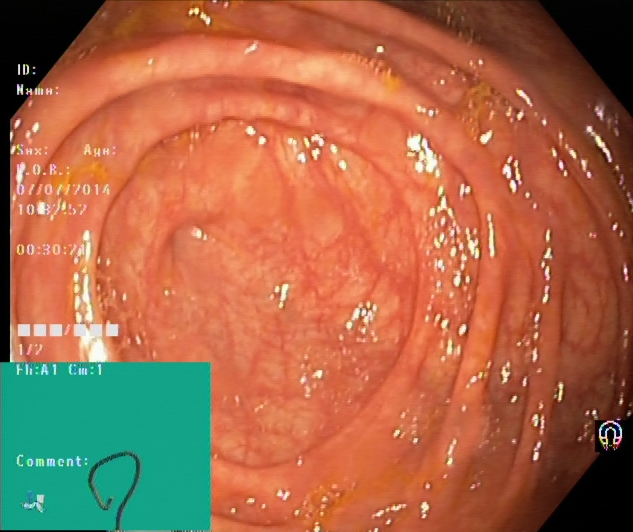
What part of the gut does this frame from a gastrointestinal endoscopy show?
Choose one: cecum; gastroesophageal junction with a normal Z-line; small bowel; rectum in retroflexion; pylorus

cecum